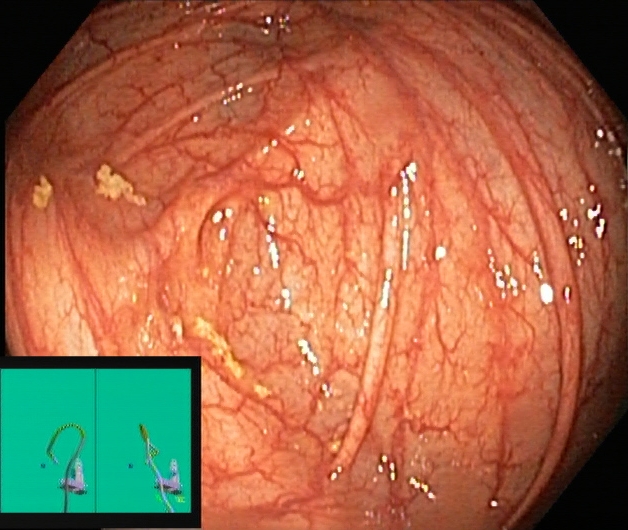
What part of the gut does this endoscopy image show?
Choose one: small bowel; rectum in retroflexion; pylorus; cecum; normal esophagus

cecum